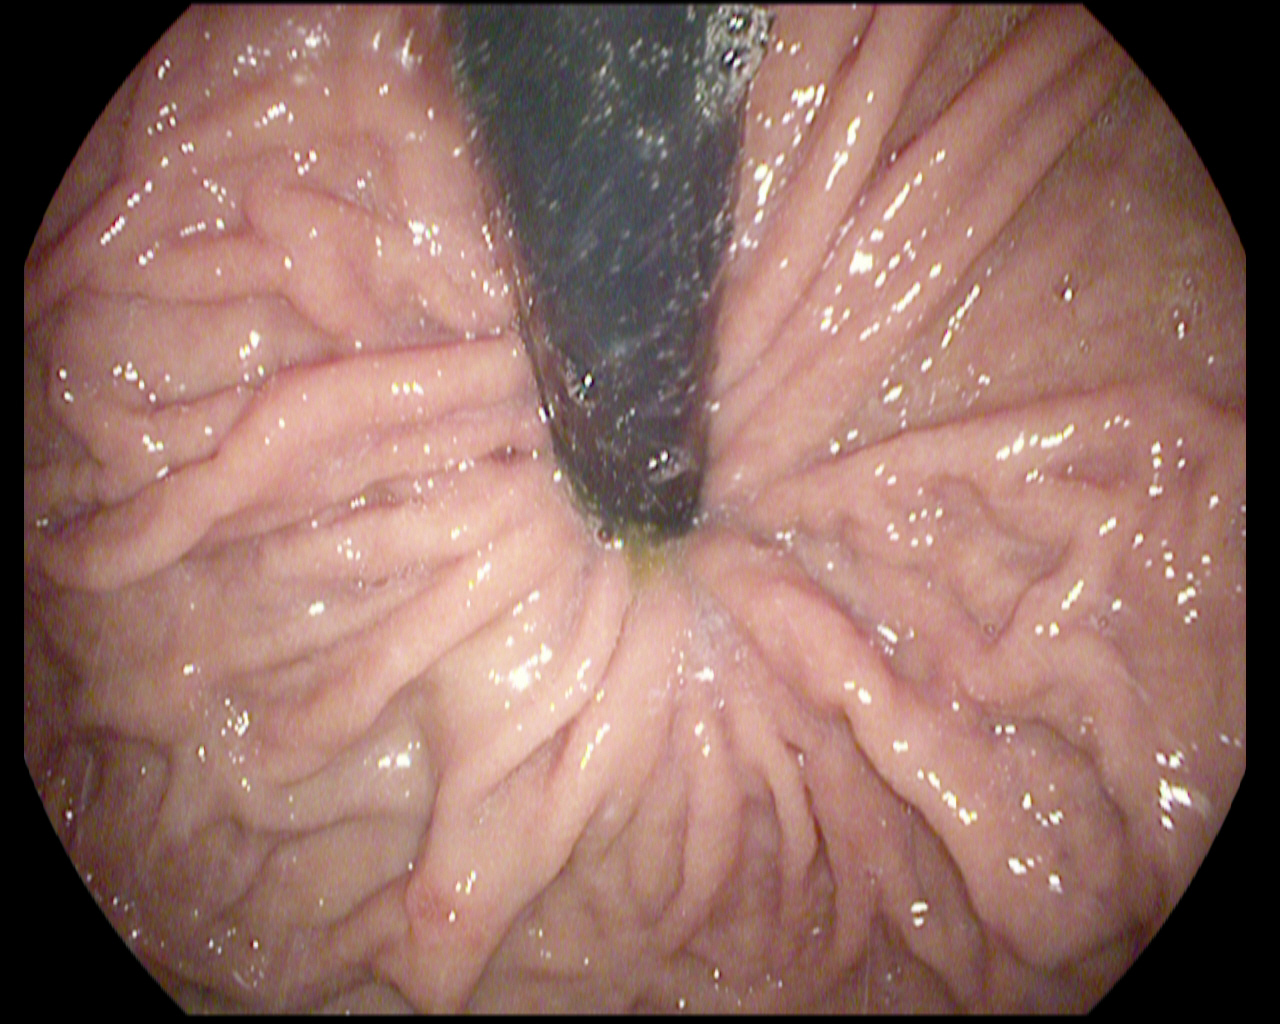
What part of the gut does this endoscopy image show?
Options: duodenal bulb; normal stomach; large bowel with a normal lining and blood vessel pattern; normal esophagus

normal stomach